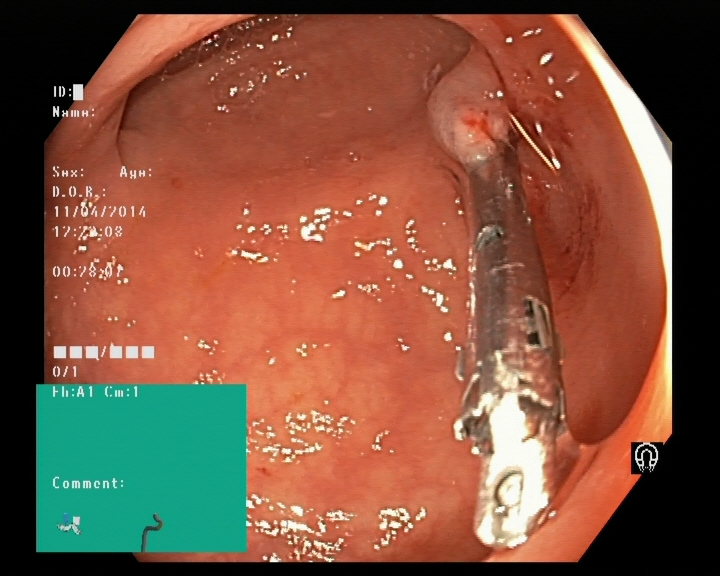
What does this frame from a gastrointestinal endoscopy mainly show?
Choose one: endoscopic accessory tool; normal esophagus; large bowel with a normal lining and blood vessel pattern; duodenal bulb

endoscopic accessory tool